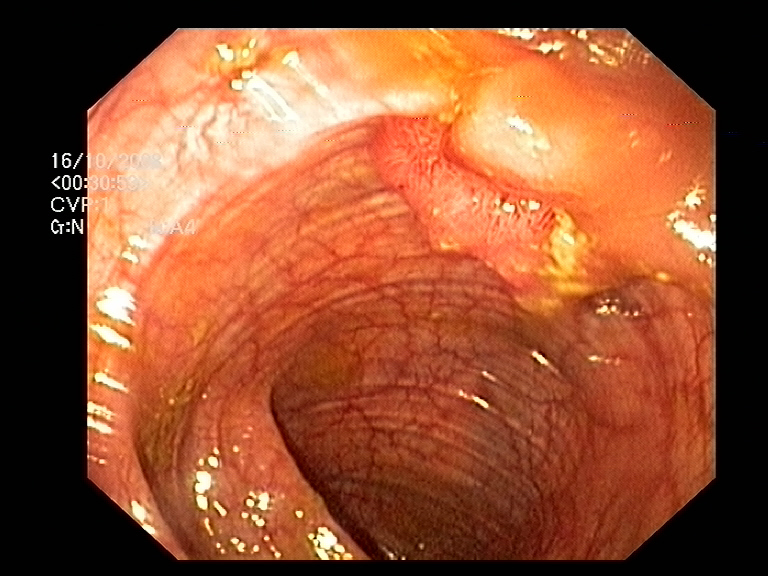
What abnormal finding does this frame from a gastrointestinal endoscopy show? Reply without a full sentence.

colon polyp